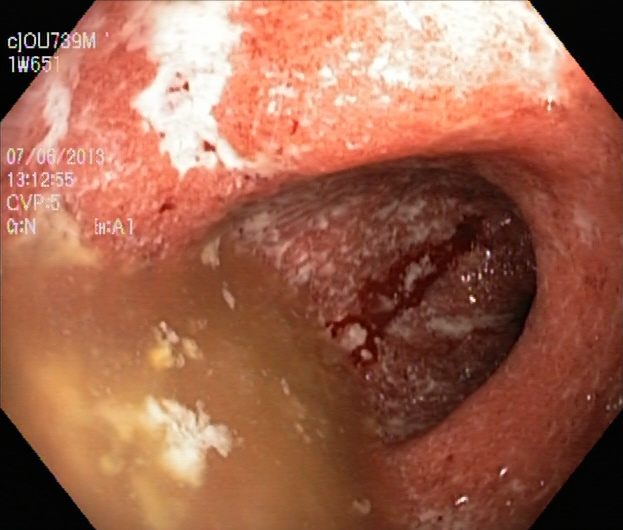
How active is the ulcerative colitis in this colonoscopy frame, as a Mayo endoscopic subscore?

ulcerative colitis, Mayo endoscopic subscore 3